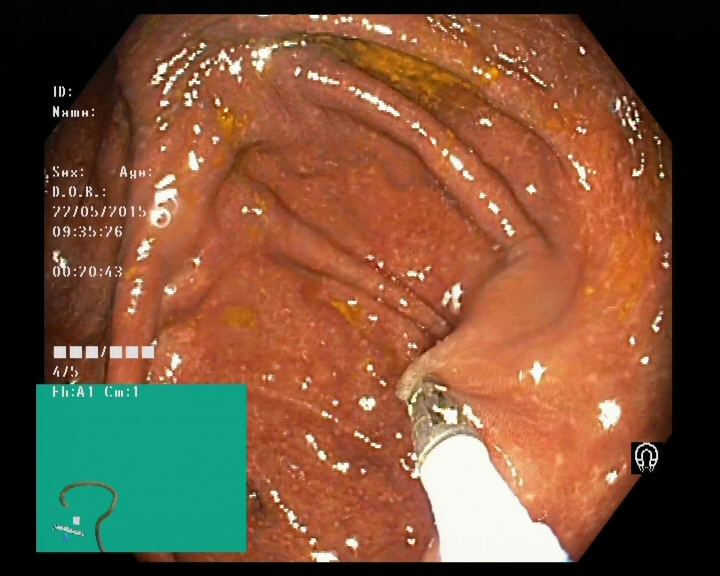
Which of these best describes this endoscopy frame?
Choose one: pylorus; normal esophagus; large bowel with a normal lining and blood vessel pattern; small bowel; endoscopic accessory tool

endoscopic accessory tool